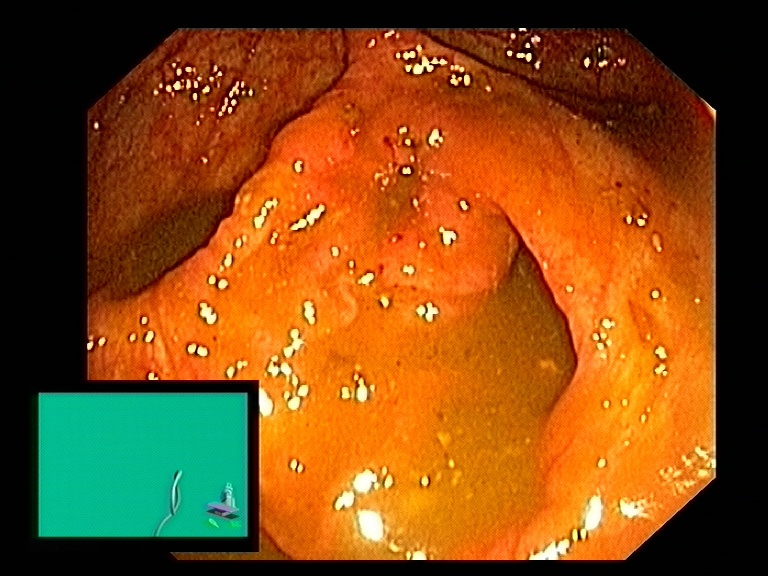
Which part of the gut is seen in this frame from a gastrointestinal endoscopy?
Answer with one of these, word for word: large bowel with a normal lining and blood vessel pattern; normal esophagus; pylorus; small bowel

large bowel with a normal lining and blood vessel pattern